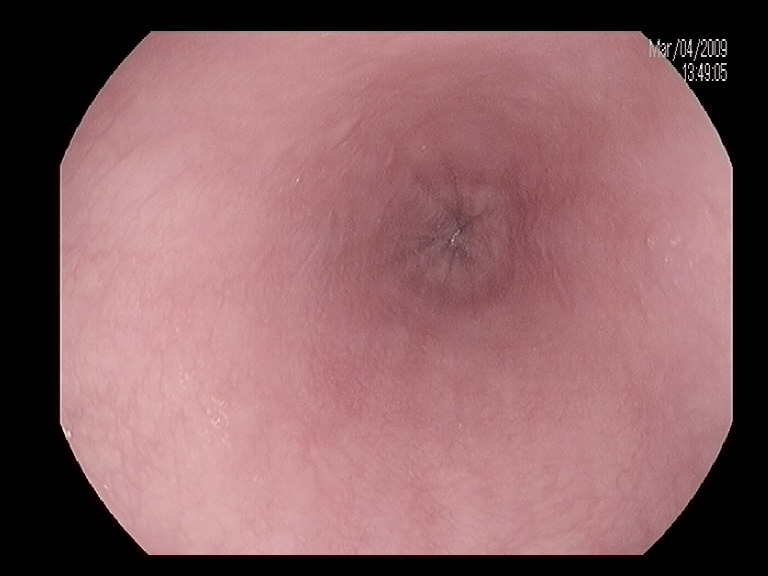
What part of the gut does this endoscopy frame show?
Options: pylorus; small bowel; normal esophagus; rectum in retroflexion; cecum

normal esophagus